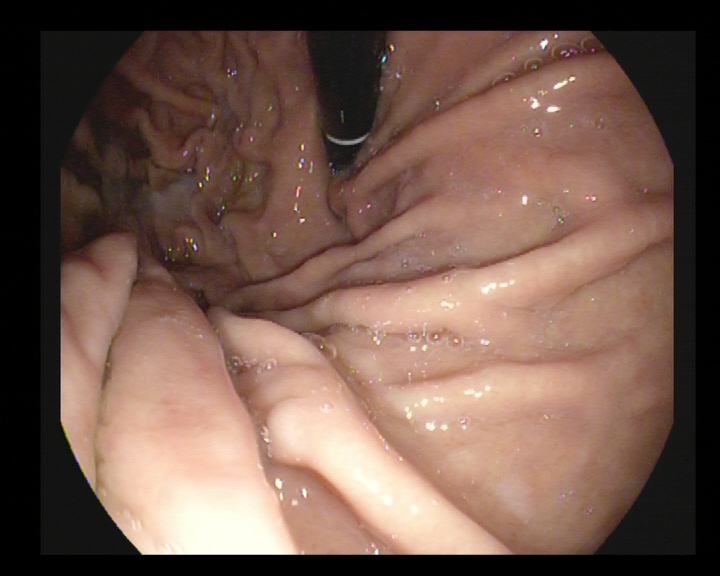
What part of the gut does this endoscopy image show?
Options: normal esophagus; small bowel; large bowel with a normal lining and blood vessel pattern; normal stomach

normal stomach